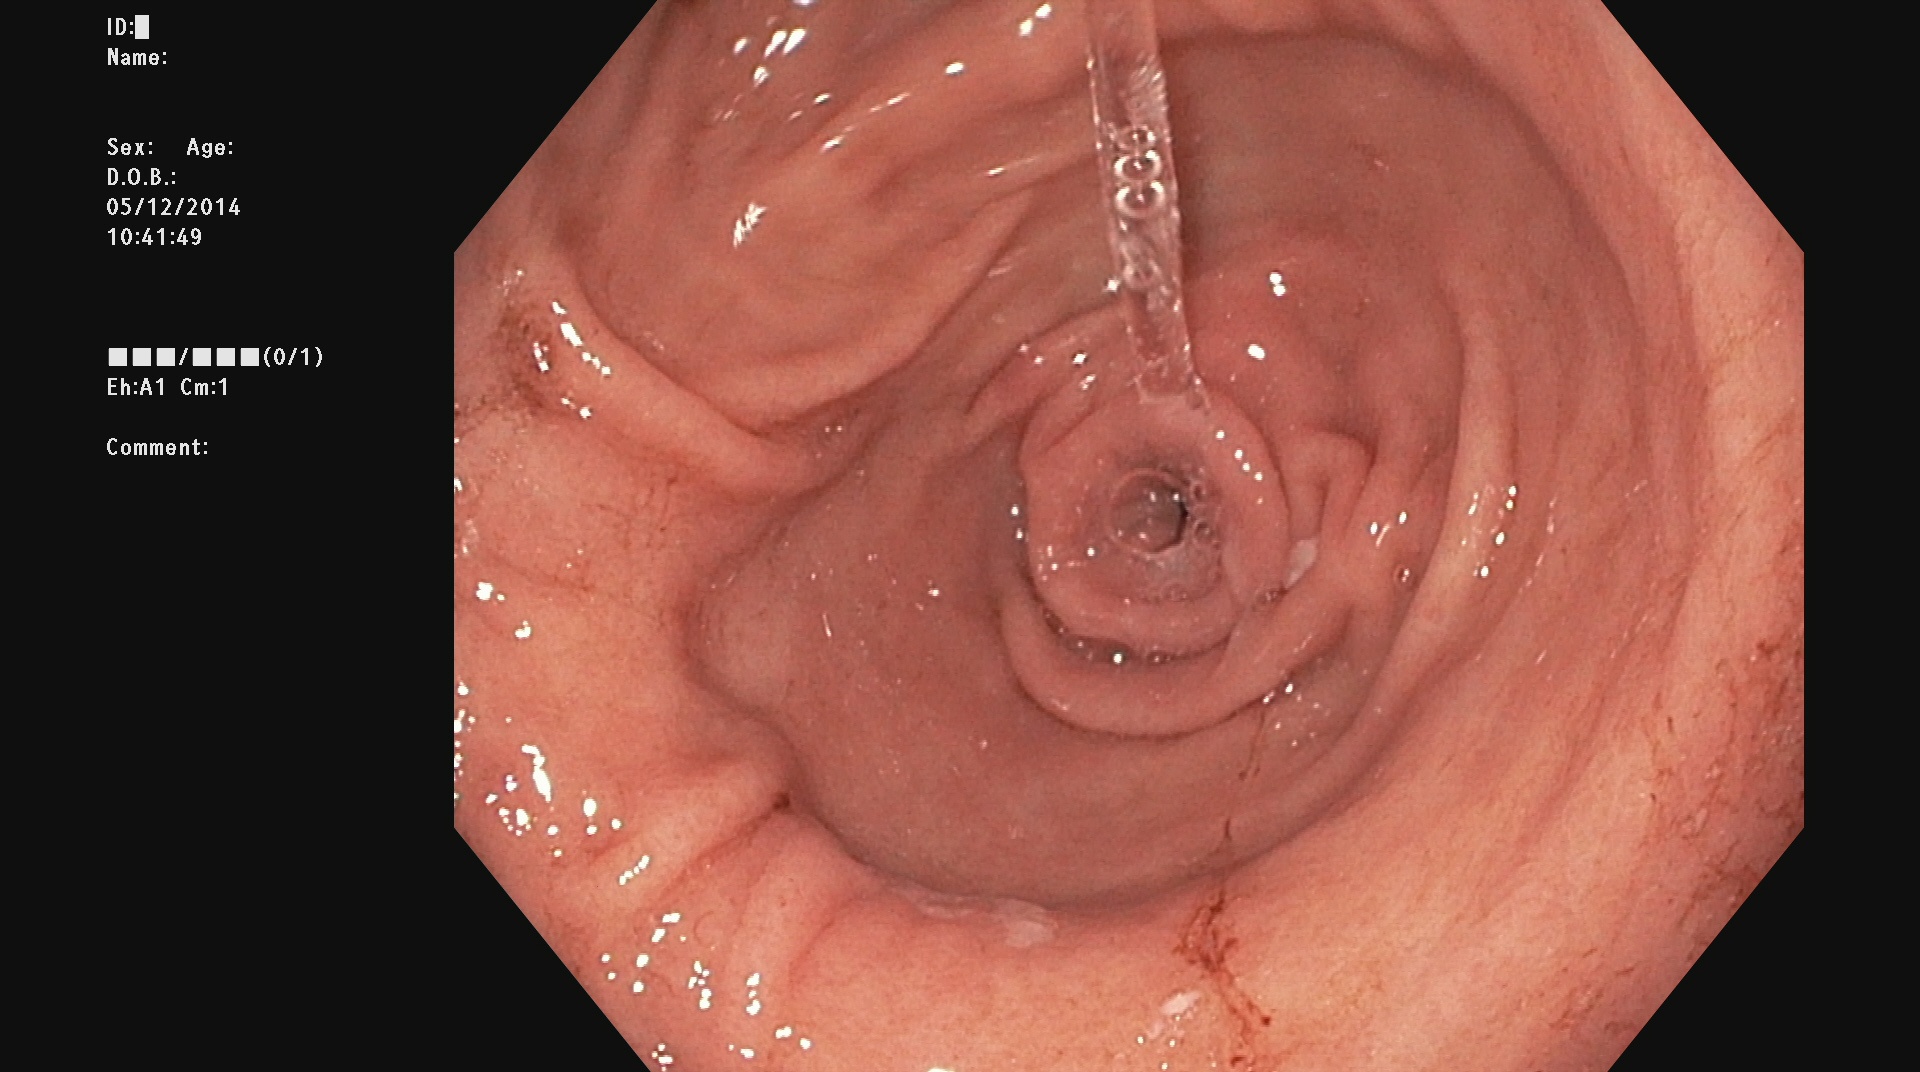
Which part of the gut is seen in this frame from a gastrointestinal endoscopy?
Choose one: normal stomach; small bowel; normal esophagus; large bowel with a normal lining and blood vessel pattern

normal stomach